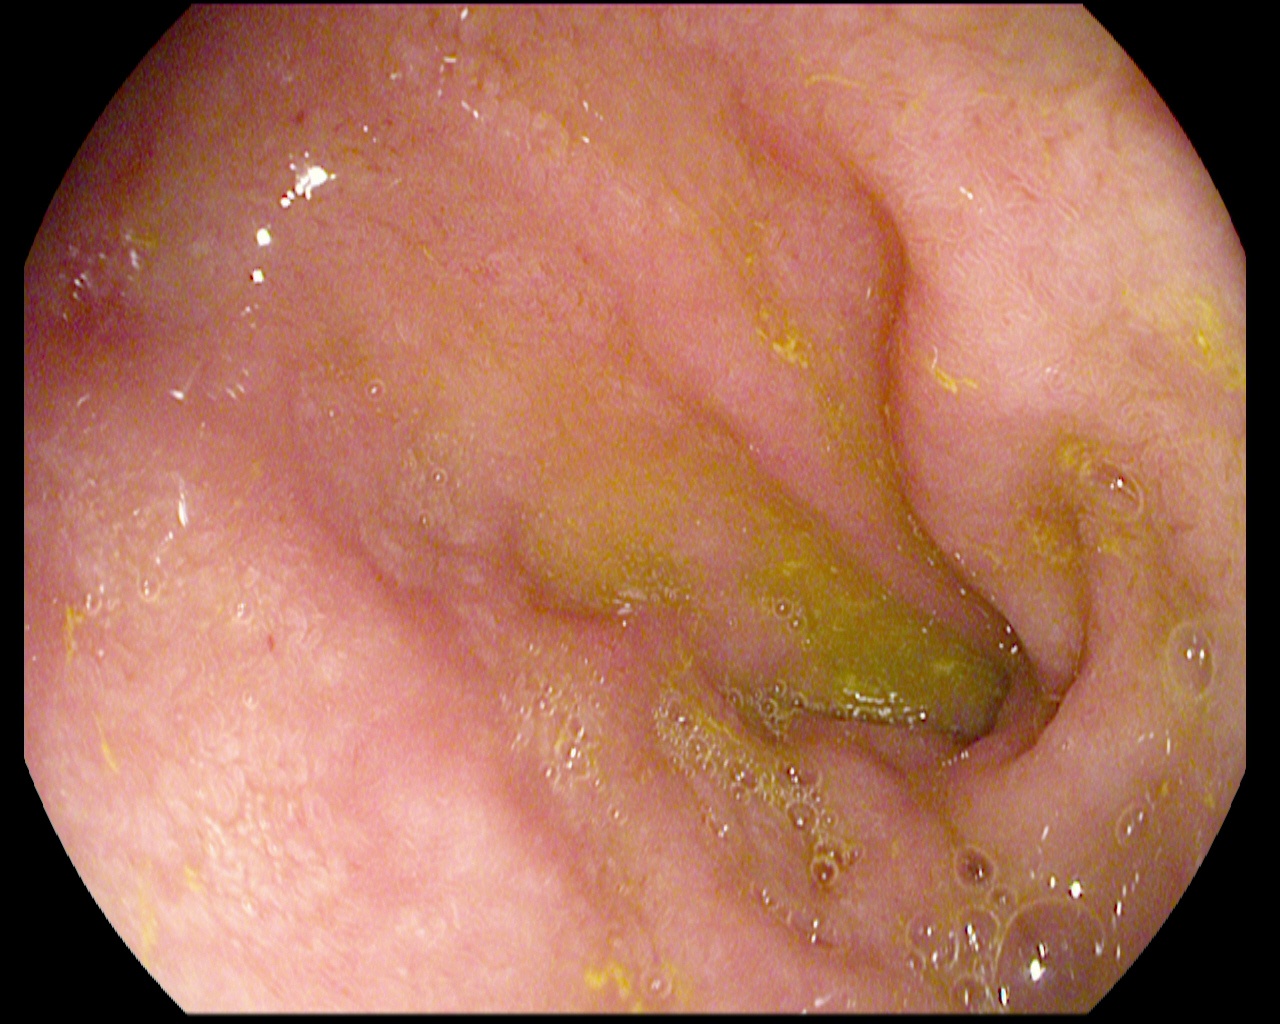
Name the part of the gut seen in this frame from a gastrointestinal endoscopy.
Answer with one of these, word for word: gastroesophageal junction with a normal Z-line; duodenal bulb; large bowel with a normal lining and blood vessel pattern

duodenal bulb